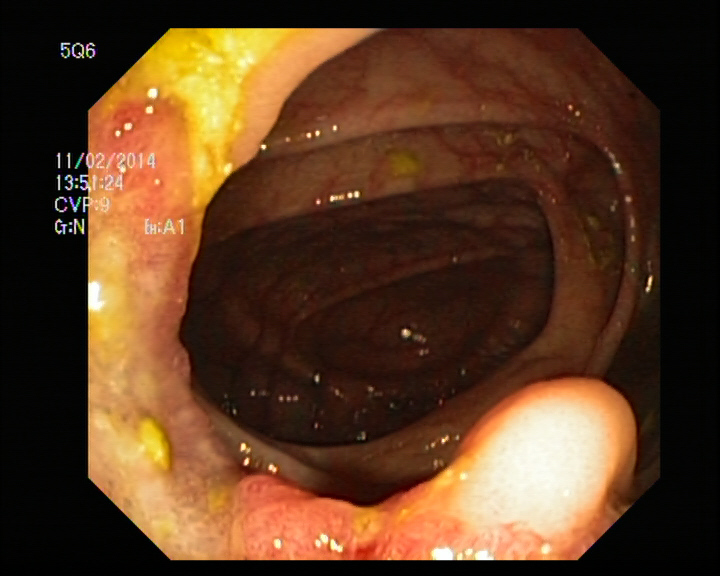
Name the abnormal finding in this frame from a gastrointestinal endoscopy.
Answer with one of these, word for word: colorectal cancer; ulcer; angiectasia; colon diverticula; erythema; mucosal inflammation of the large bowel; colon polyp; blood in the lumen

colorectal cancer